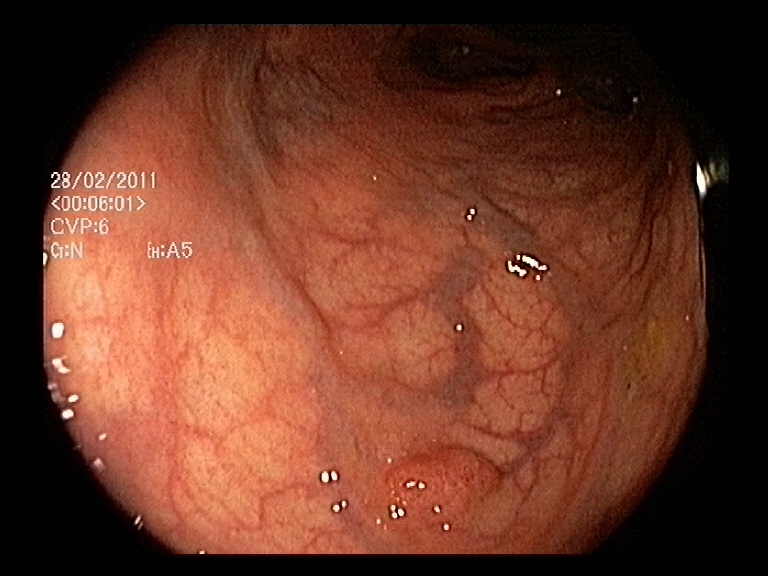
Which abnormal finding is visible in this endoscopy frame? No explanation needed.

colon polyp